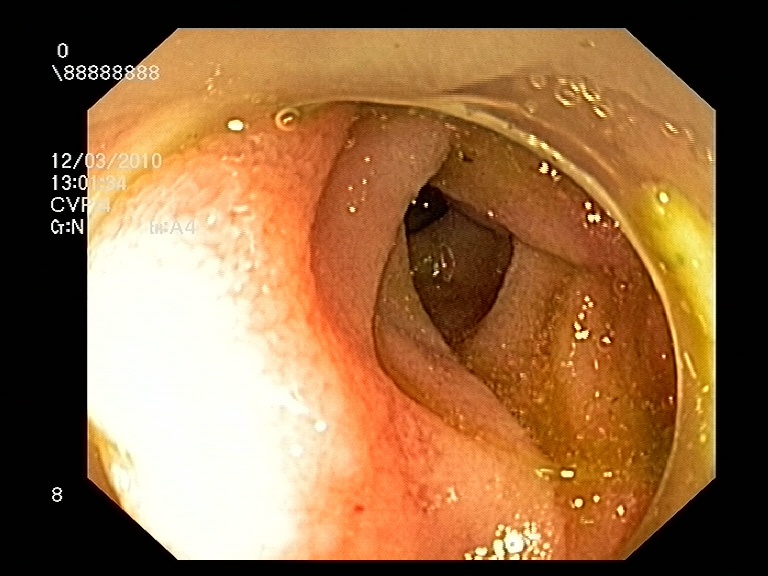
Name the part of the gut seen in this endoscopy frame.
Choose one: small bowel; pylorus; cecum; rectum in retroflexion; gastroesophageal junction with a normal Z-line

small bowel